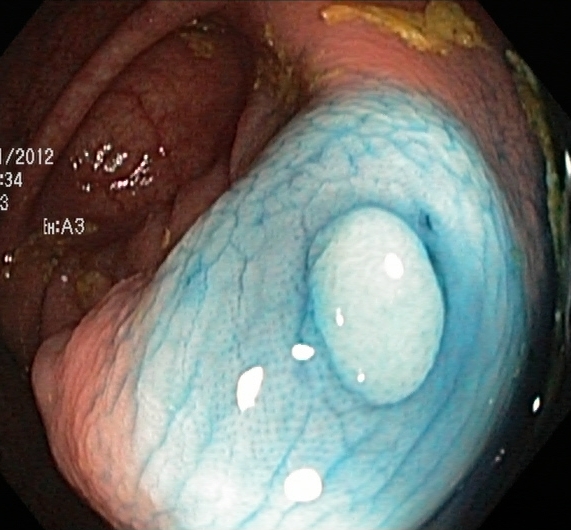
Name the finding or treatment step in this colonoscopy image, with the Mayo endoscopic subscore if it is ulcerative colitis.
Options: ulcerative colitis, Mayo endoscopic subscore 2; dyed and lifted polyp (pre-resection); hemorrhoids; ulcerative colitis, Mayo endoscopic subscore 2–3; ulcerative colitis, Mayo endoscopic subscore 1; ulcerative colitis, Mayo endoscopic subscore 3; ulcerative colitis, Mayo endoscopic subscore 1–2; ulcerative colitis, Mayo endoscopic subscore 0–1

dyed and lifted polyp (pre-resection)